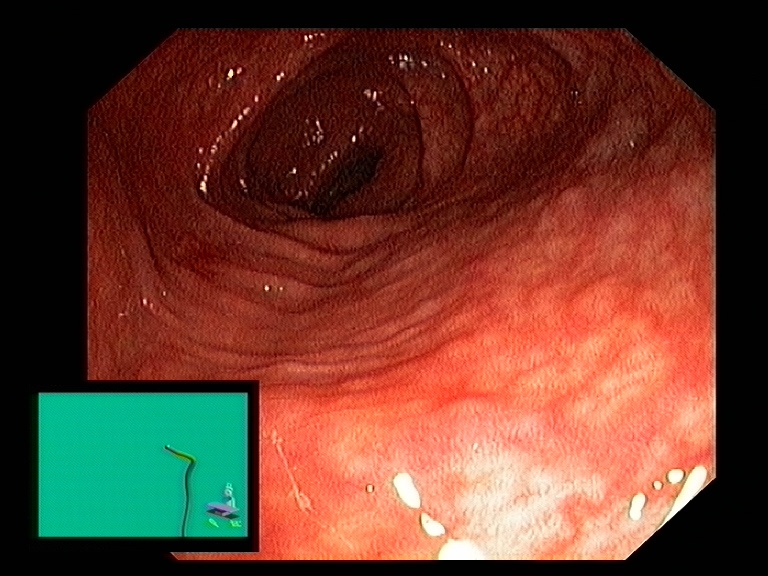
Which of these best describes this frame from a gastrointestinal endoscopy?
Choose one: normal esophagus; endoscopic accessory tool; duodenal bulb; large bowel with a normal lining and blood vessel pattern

large bowel with a normal lining and blood vessel pattern